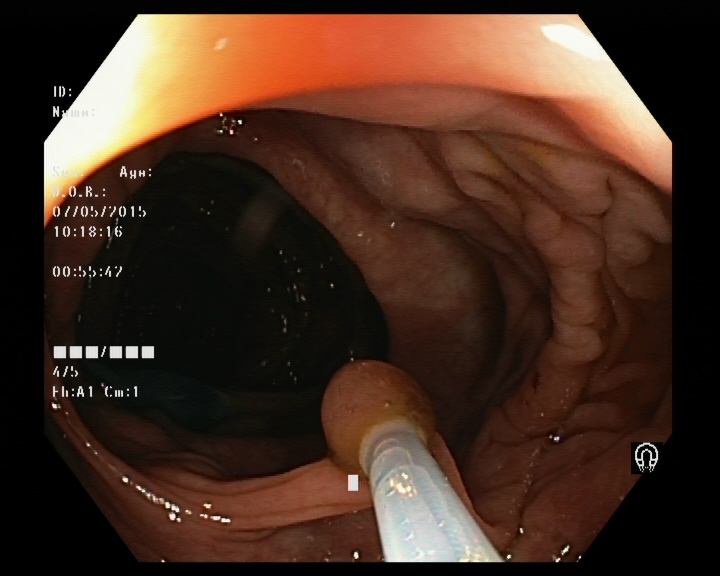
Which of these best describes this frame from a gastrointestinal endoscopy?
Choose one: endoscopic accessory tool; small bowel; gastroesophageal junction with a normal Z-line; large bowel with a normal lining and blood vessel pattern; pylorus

endoscopic accessory tool